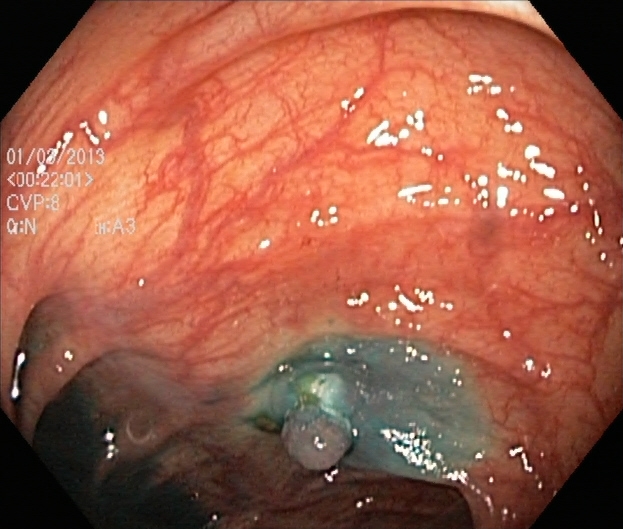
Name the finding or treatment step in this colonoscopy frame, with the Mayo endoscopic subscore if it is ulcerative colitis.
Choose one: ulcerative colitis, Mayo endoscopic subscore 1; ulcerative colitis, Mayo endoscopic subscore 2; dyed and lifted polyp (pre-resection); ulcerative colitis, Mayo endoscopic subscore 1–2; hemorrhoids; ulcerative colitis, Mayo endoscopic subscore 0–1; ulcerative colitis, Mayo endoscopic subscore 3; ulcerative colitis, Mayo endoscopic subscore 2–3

dyed and lifted polyp (pre-resection)